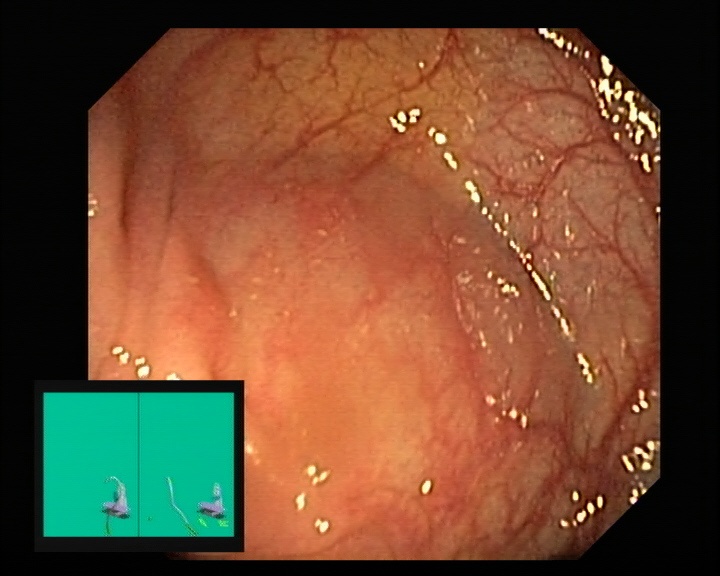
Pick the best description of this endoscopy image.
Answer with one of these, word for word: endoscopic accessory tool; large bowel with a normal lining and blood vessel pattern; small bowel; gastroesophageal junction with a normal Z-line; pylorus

large bowel with a normal lining and blood vessel pattern